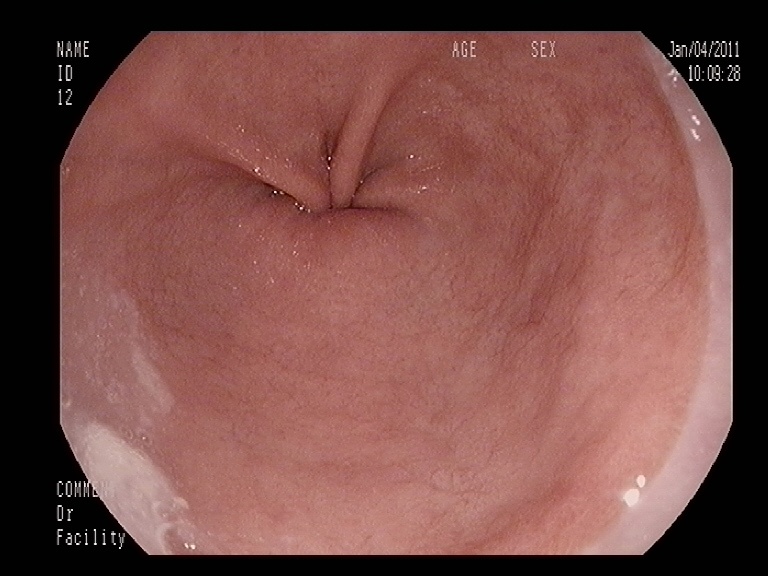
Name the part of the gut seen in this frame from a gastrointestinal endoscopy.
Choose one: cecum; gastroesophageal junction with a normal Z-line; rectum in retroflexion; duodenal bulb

gastroesophageal junction with a normal Z-line